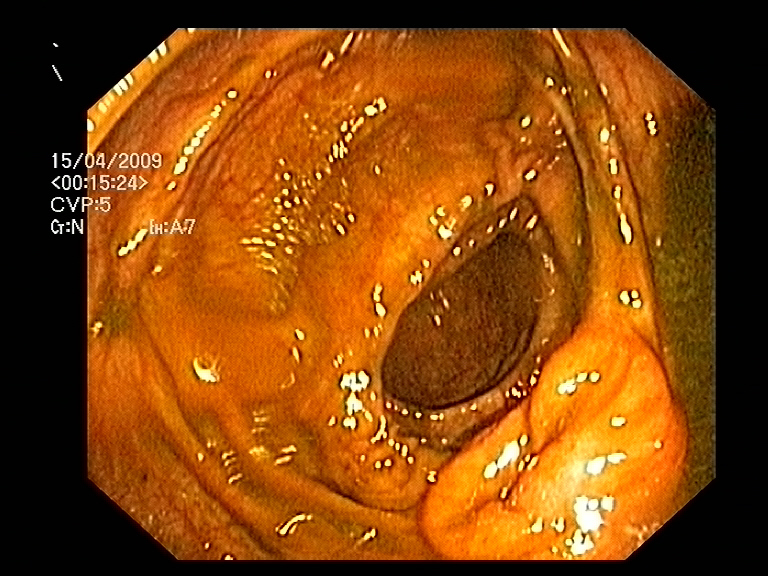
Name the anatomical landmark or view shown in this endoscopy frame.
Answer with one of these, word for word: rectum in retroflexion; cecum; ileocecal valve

ileocecal valve